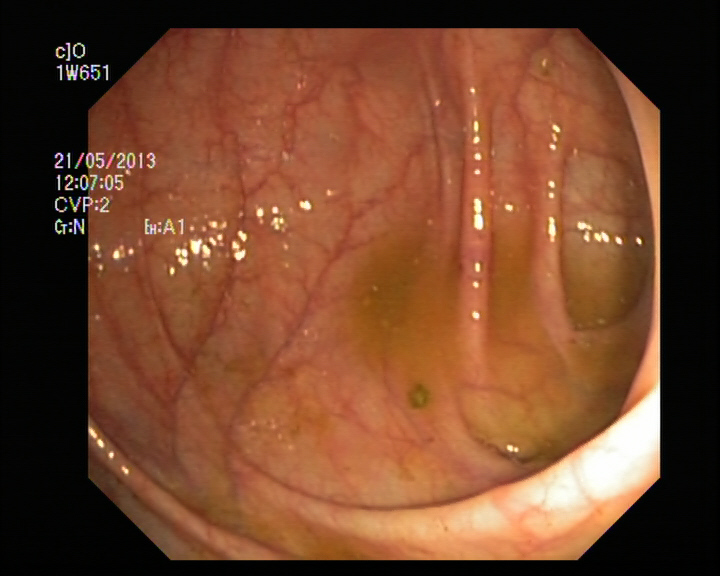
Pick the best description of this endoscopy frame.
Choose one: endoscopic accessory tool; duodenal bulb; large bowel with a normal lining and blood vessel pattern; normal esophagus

large bowel with a normal lining and blood vessel pattern